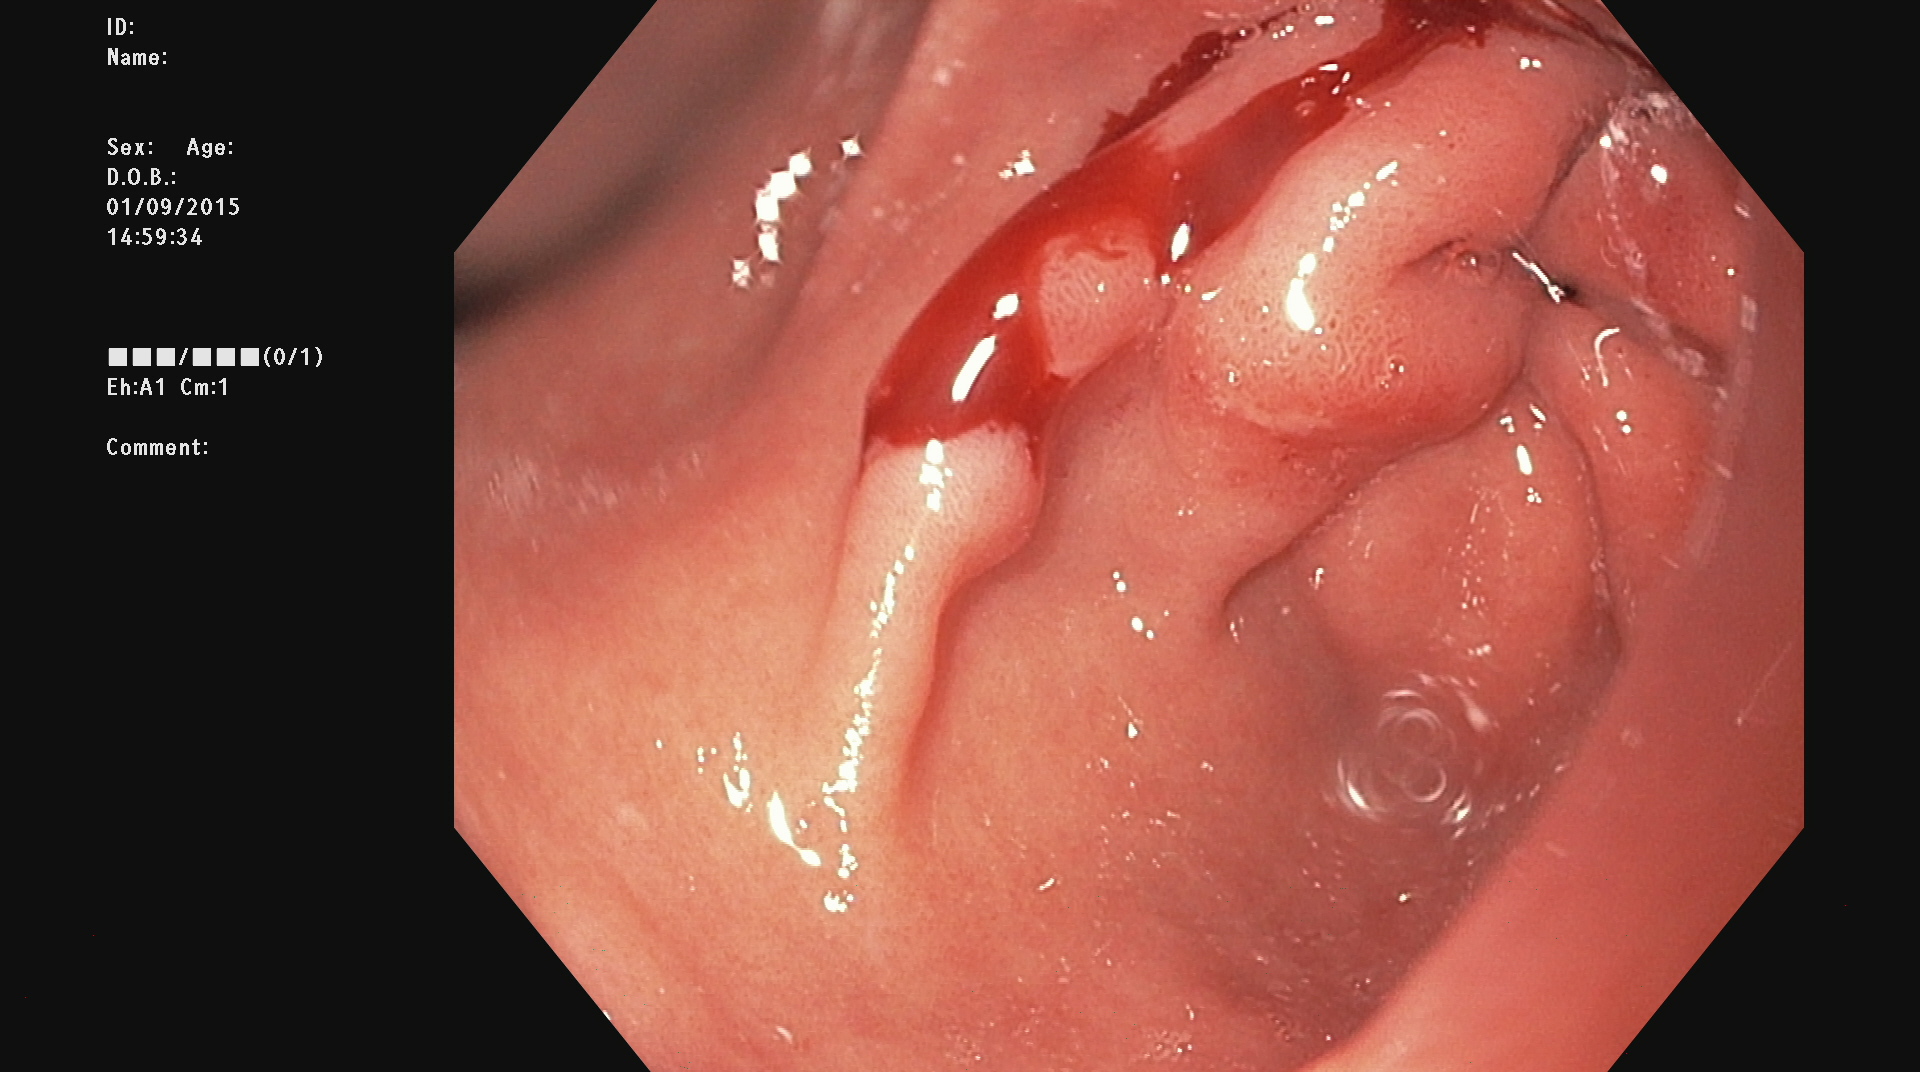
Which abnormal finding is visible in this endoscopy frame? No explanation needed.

blood in the lumen